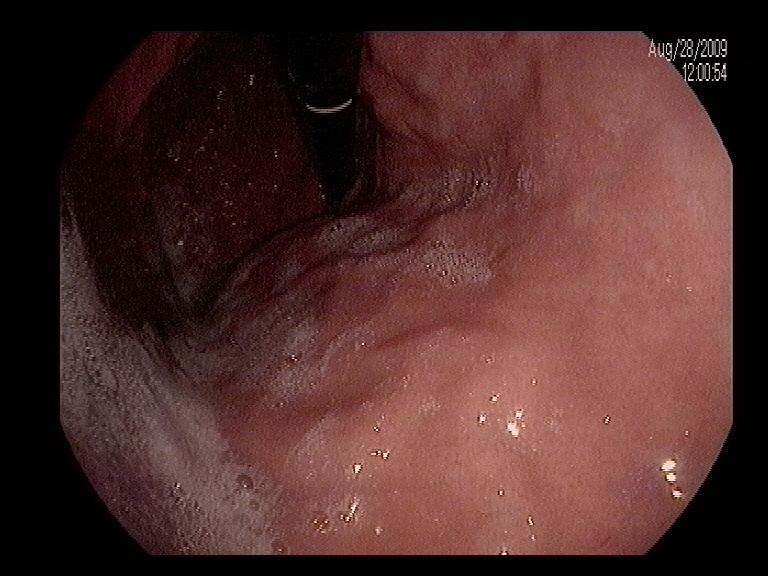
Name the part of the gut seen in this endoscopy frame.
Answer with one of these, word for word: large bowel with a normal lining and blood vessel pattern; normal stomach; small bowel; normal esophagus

normal stomach